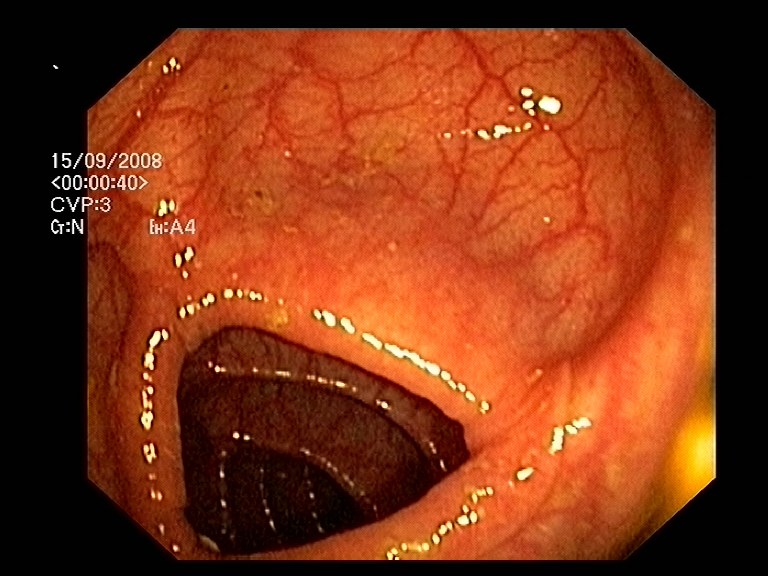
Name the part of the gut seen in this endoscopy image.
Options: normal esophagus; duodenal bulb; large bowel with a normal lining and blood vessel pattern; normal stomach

large bowel with a normal lining and blood vessel pattern